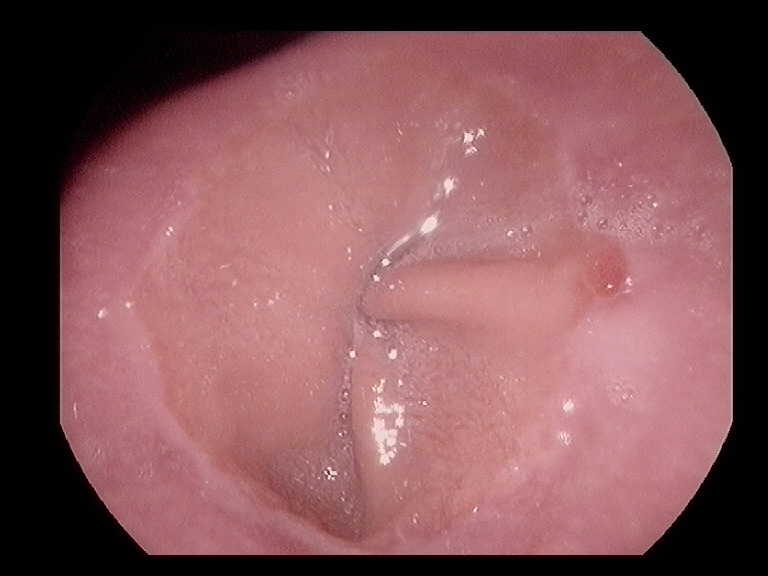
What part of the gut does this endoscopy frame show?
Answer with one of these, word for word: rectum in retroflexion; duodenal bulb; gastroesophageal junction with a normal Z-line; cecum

gastroesophageal junction with a normal Z-line